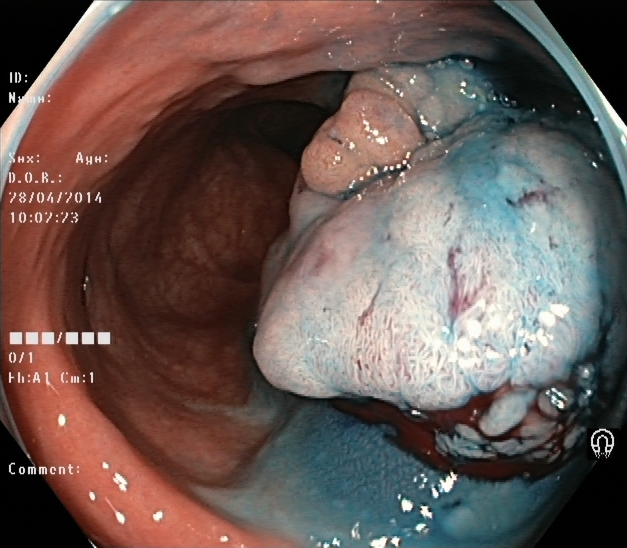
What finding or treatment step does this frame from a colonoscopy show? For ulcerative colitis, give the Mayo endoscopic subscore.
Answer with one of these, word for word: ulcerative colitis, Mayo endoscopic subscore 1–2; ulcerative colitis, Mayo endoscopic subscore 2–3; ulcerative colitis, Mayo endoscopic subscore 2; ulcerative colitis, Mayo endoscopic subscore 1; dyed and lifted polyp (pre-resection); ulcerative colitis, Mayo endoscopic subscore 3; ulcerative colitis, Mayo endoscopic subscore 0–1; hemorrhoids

dyed and lifted polyp (pre-resection)